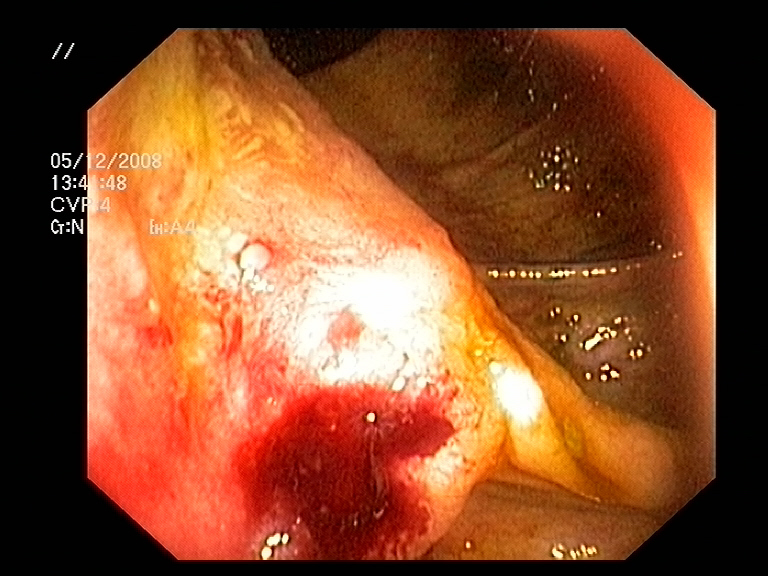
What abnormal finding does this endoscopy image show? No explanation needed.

blood in the lumen